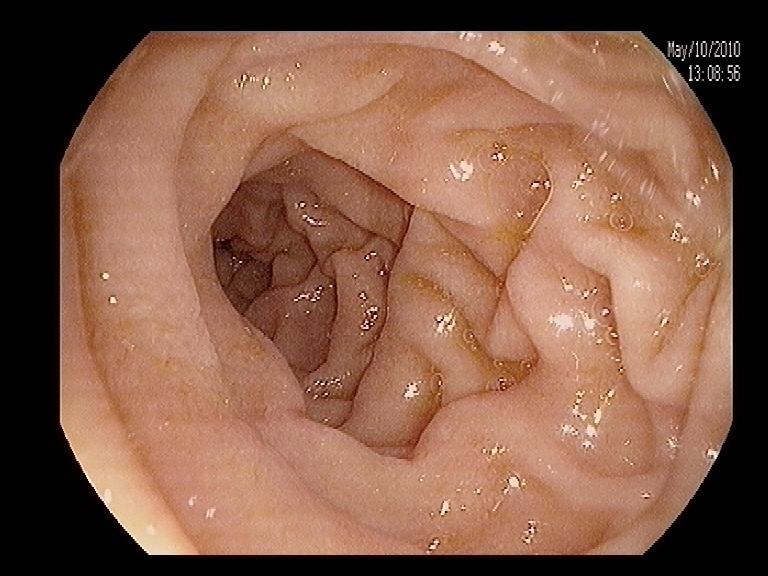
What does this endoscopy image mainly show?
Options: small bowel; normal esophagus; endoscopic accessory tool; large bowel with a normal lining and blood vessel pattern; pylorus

small bowel